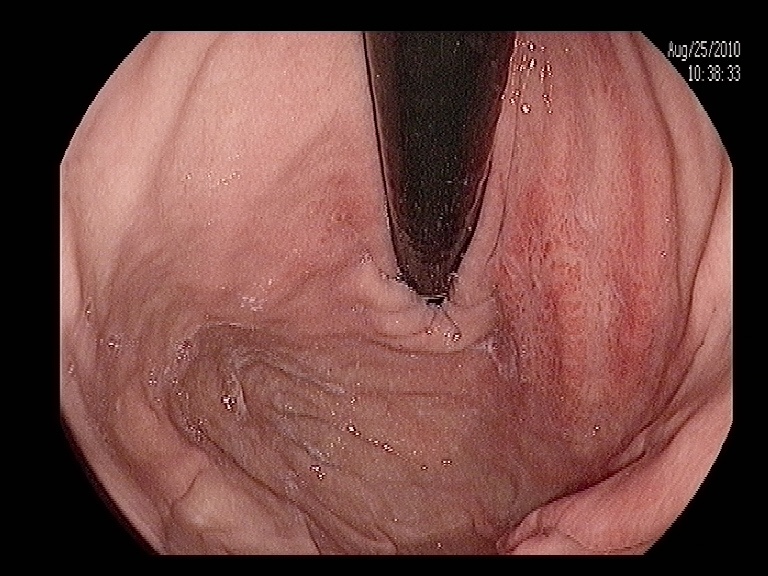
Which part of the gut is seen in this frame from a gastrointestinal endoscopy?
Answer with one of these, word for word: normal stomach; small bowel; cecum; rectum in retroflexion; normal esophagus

normal stomach